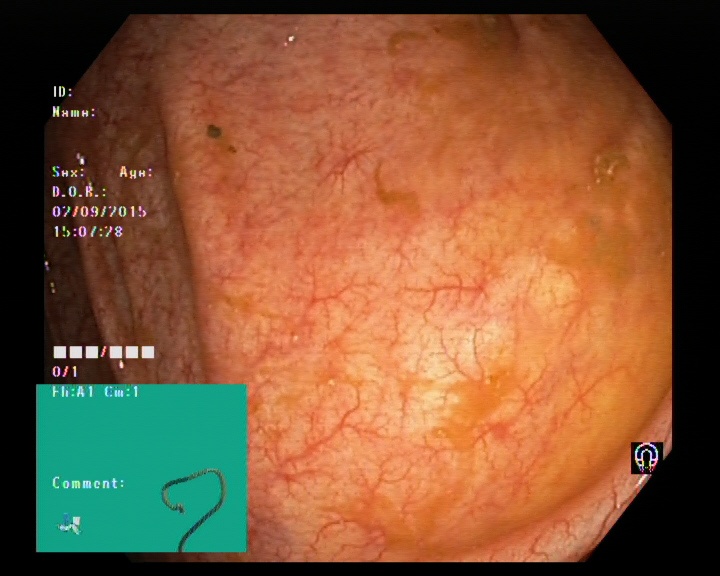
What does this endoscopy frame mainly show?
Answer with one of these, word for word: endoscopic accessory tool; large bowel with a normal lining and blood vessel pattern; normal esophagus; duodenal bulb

large bowel with a normal lining and blood vessel pattern